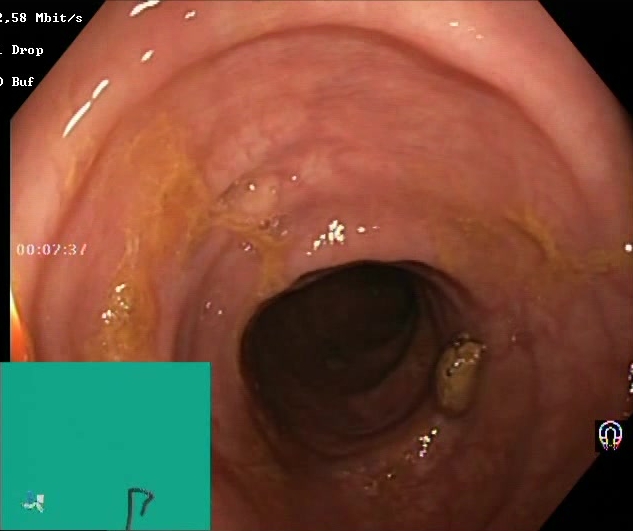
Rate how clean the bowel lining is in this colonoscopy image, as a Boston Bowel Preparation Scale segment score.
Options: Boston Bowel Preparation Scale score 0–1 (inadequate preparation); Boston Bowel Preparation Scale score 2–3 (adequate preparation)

Boston Bowel Preparation Scale score 2–3 (adequate preparation)